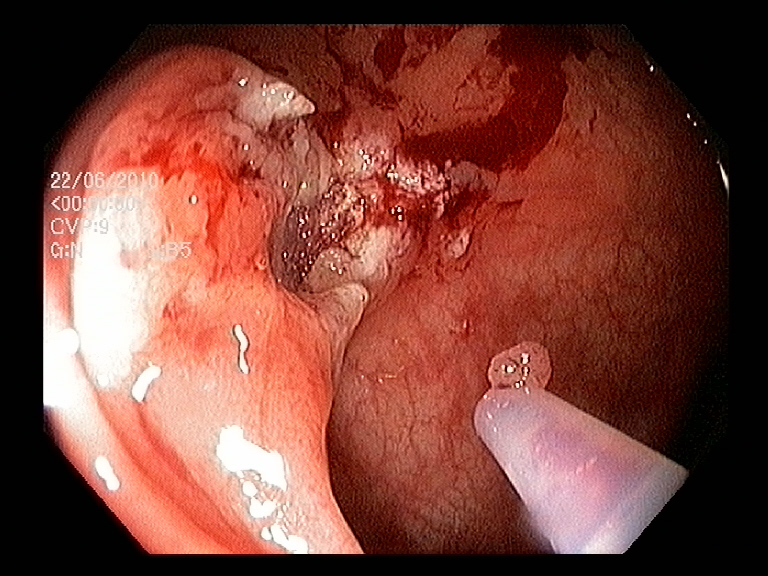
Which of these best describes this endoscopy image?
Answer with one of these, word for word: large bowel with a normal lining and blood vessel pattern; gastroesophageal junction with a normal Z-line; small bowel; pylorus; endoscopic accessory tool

endoscopic accessory tool